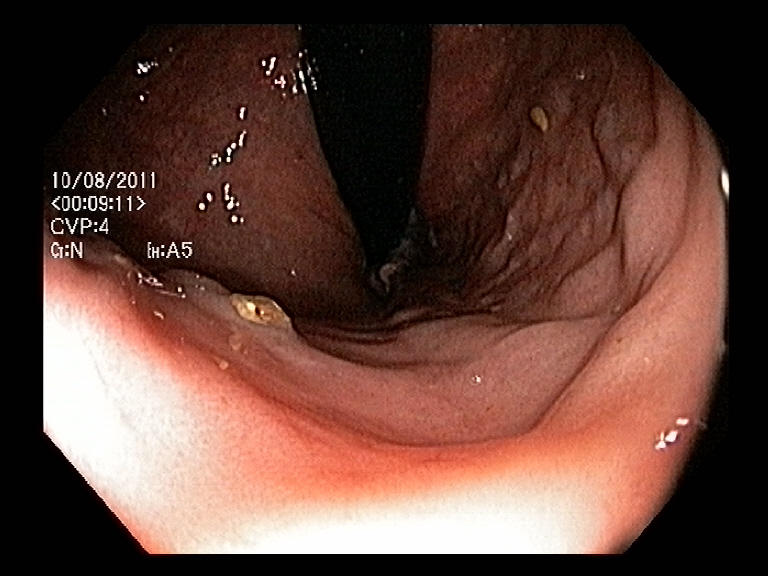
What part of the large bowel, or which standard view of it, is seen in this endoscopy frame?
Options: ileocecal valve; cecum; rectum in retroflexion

rectum in retroflexion